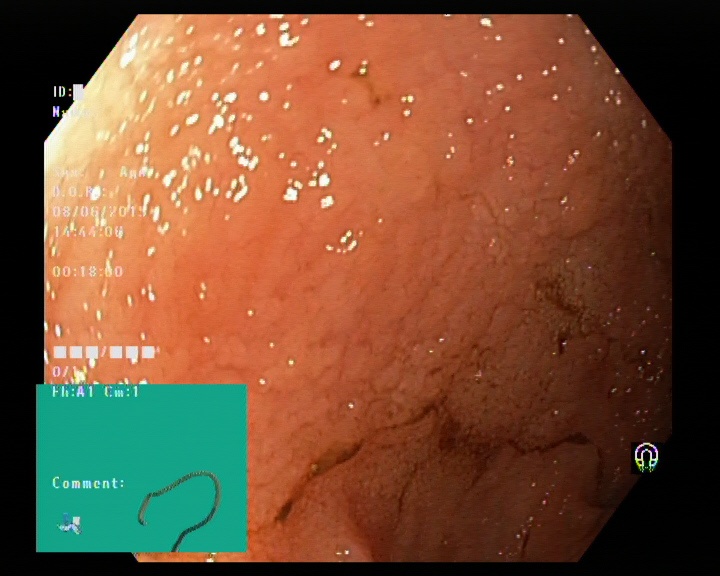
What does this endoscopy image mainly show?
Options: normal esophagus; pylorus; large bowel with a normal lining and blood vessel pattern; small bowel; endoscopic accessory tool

small bowel